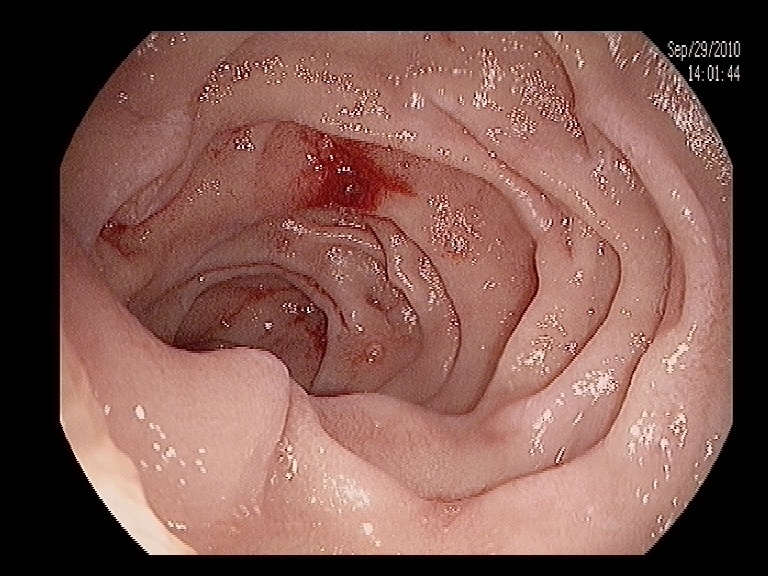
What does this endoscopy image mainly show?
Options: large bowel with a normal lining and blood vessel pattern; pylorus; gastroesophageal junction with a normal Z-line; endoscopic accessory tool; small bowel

small bowel